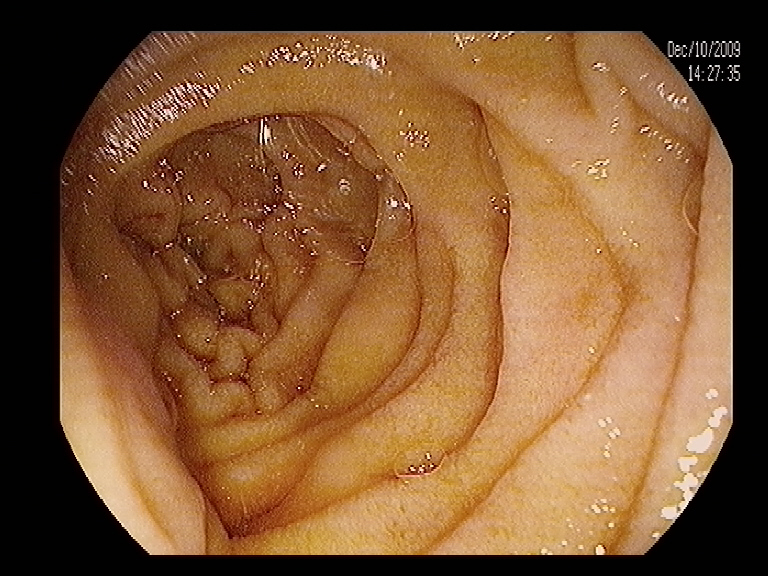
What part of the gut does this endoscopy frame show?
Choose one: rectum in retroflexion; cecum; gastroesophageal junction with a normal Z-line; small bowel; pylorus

small bowel